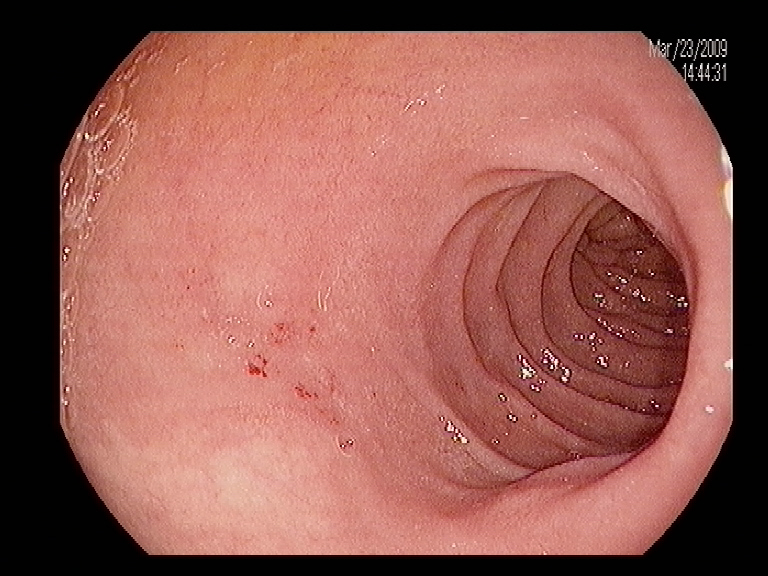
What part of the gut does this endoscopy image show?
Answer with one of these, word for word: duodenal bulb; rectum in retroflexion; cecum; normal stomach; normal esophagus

duodenal bulb